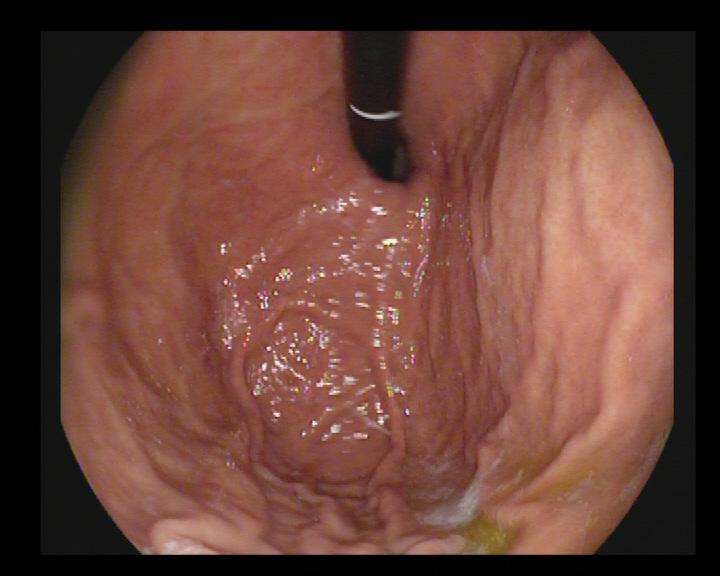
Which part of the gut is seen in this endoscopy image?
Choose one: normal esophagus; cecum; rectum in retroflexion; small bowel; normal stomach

normal stomach